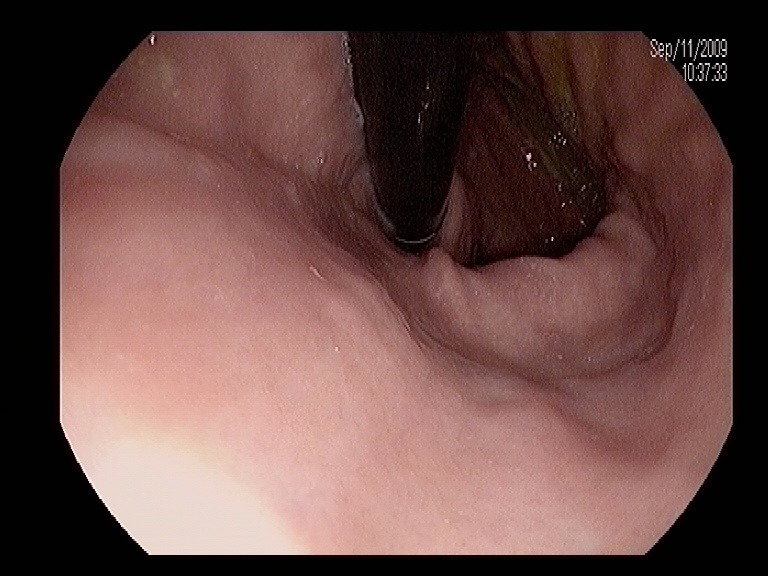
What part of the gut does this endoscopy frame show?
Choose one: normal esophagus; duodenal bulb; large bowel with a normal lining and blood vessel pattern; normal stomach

normal stomach